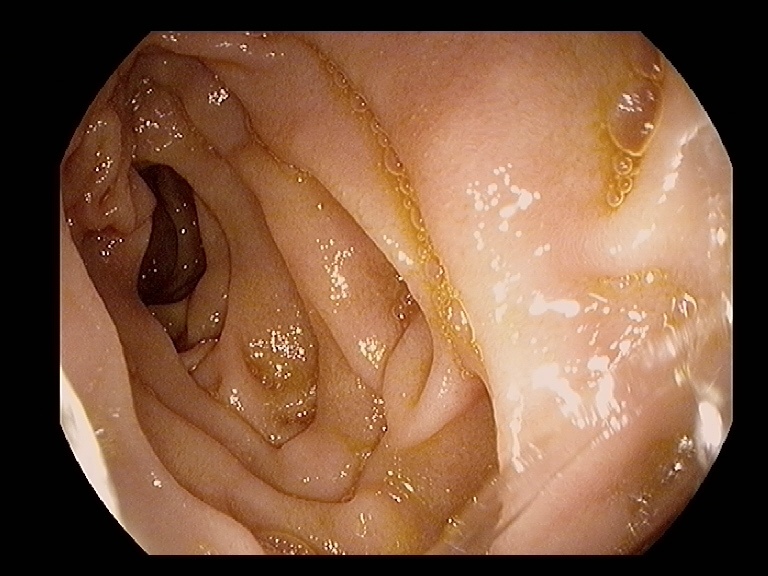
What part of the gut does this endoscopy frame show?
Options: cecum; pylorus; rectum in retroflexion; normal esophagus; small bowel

small bowel